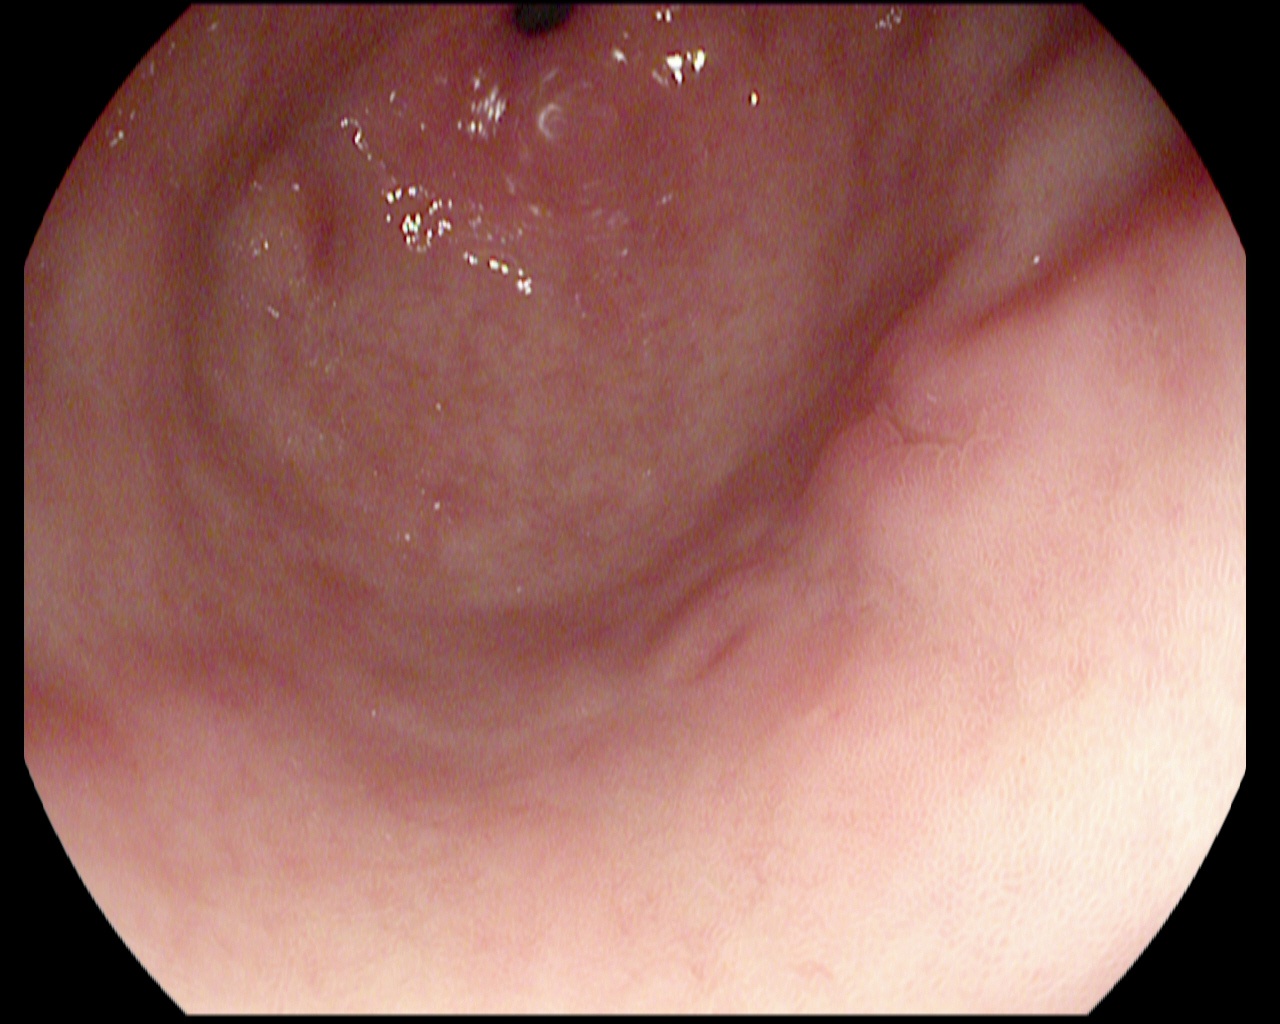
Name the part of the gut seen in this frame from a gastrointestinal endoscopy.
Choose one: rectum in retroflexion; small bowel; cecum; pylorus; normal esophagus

pylorus